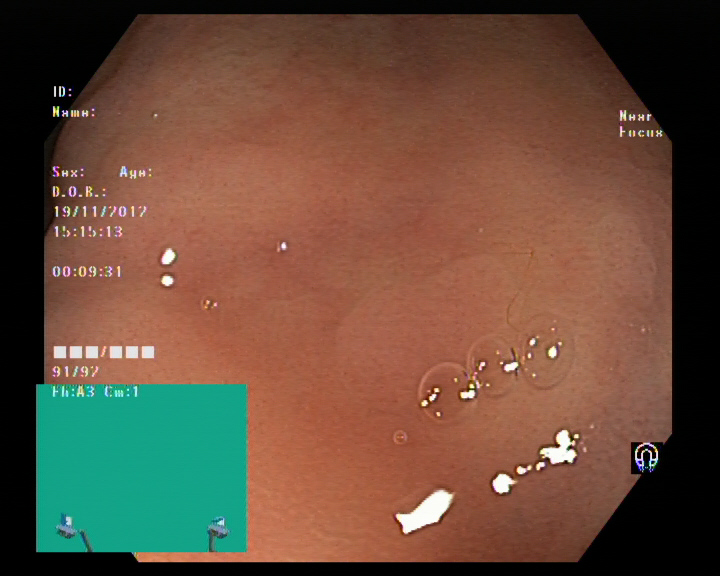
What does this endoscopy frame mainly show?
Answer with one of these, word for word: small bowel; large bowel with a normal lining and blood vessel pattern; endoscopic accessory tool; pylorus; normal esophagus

large bowel with a normal lining and blood vessel pattern